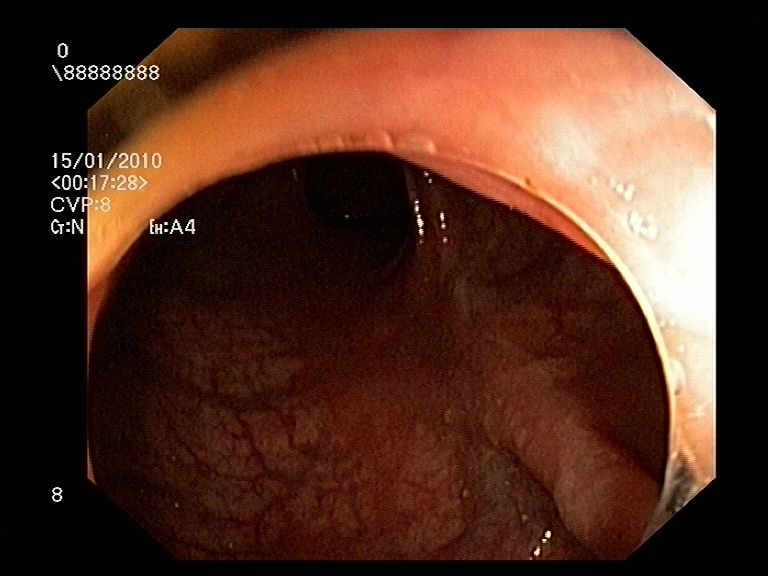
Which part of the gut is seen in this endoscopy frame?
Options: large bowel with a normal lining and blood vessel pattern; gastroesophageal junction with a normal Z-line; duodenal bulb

large bowel with a normal lining and blood vessel pattern